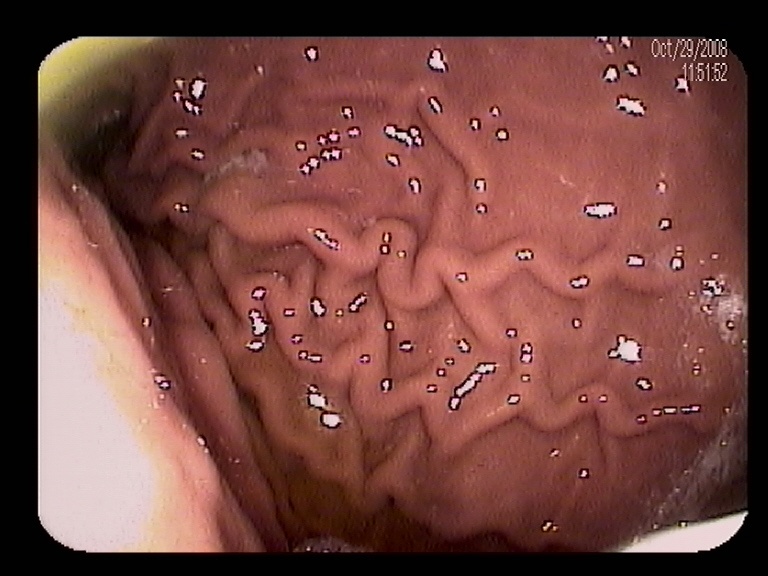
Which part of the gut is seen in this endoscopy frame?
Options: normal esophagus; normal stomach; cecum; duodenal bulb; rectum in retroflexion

normal stomach